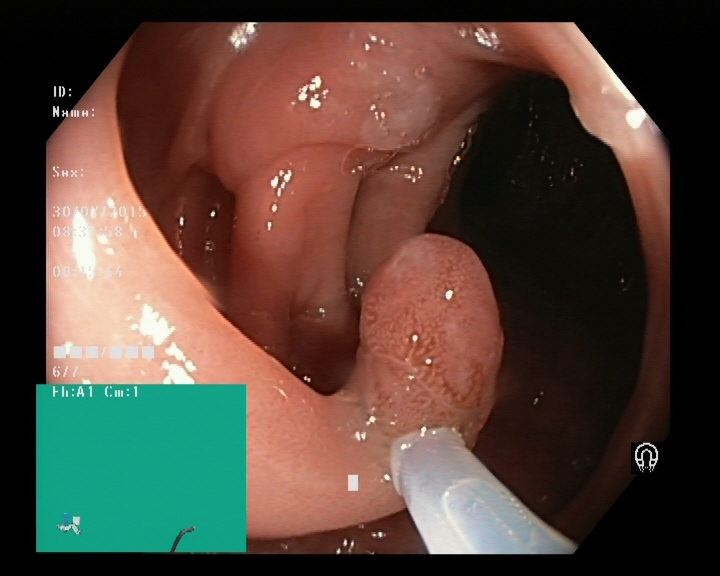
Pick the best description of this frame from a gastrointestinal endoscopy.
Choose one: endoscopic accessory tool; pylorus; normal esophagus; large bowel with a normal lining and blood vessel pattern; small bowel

endoscopic accessory tool